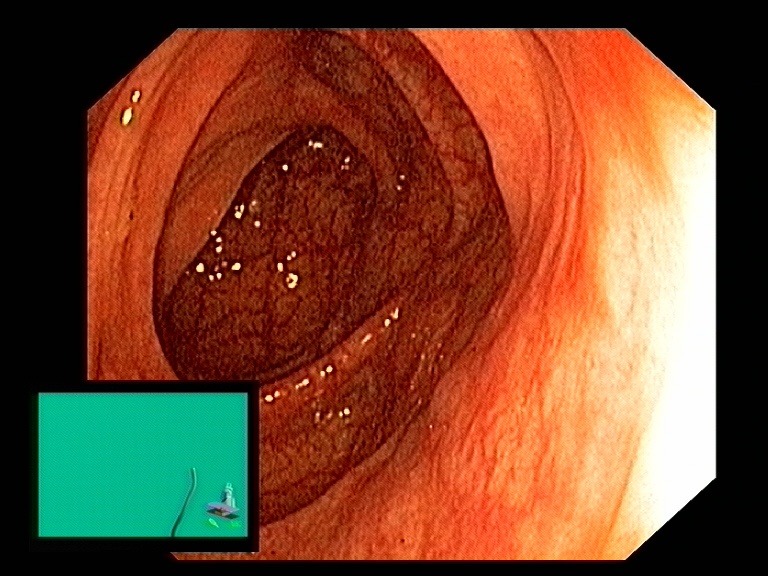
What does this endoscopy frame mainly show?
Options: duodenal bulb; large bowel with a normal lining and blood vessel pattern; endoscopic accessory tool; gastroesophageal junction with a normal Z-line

large bowel with a normal lining and blood vessel pattern